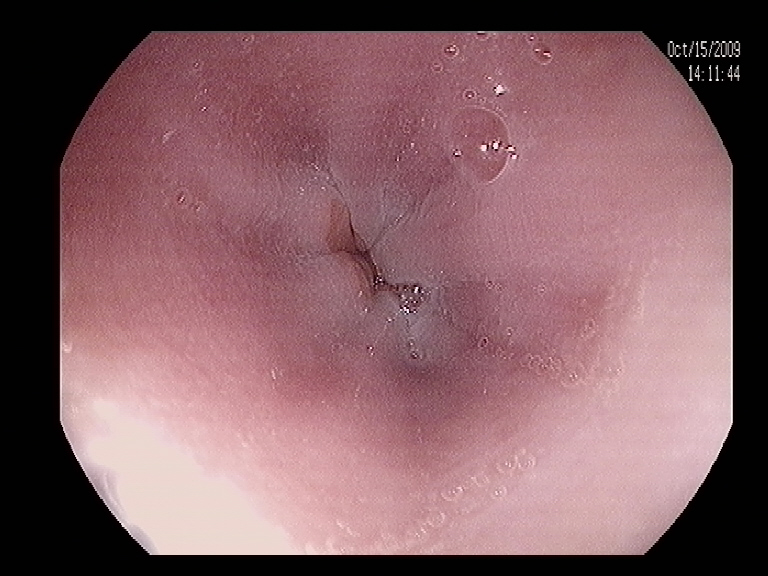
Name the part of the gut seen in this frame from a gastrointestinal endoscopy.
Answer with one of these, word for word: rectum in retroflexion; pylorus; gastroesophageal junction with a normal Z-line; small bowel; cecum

gastroesophageal junction with a normal Z-line